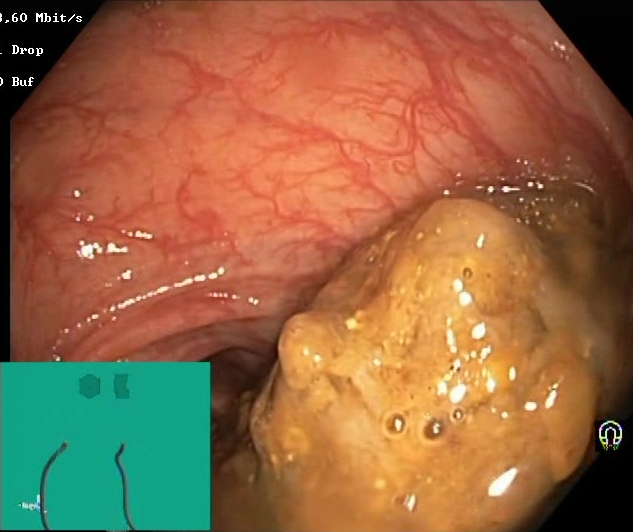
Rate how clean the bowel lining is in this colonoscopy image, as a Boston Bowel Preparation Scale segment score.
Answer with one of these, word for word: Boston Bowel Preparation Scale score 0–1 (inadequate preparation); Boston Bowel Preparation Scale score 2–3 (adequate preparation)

Boston Bowel Preparation Scale score 0–1 (inadequate preparation)